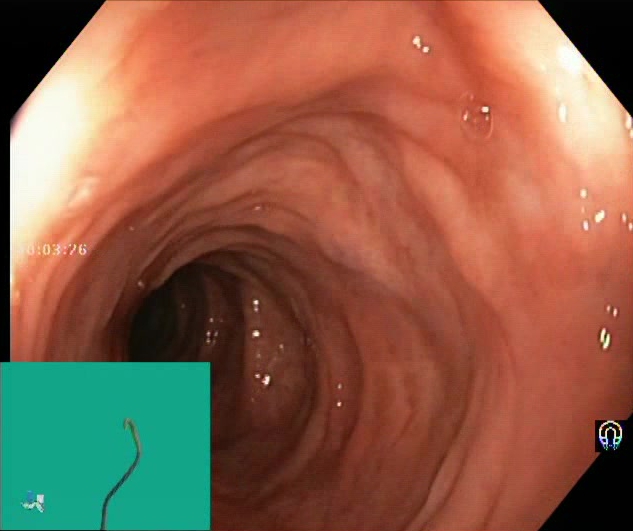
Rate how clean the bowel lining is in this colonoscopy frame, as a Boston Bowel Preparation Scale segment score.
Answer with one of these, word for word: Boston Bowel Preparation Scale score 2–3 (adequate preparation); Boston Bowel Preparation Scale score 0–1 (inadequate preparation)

Boston Bowel Preparation Scale score 2–3 (adequate preparation)